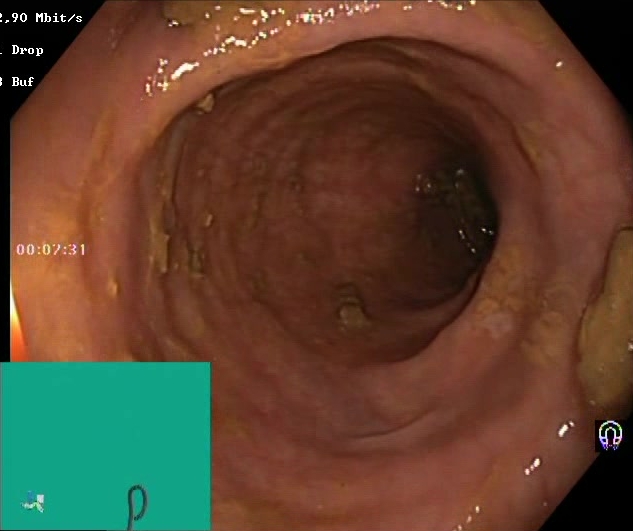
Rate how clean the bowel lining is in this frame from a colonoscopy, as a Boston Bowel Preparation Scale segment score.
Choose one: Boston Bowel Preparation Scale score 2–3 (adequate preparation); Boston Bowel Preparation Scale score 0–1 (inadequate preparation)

Boston Bowel Preparation Scale score 2–3 (adequate preparation)